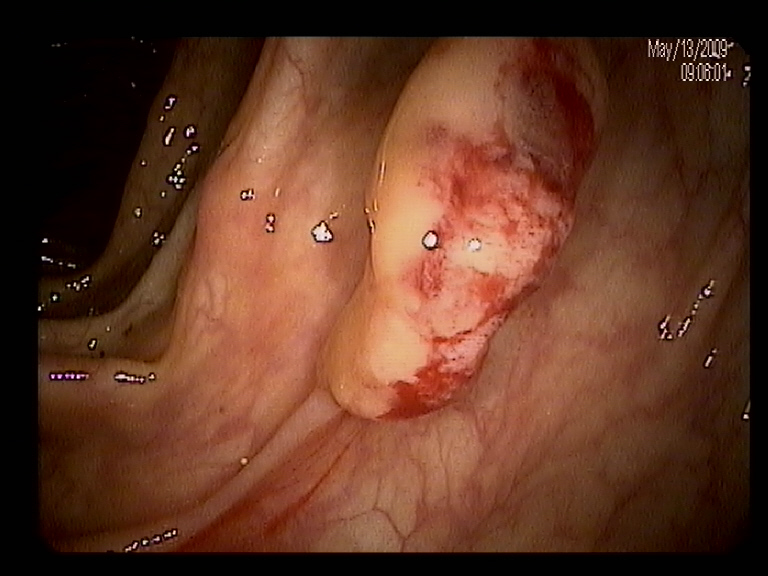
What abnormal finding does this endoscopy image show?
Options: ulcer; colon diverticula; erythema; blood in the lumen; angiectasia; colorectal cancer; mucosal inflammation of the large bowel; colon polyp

colon polyp